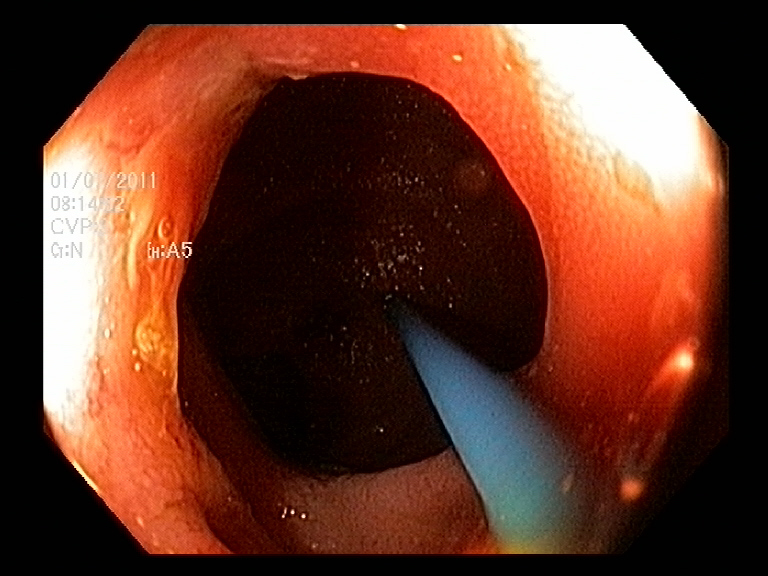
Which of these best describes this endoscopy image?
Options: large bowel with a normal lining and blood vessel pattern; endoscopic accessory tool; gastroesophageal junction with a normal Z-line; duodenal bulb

endoscopic accessory tool